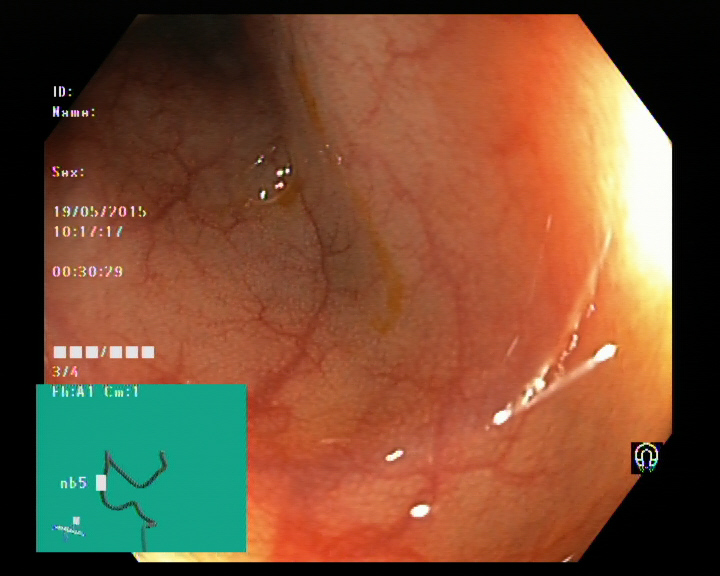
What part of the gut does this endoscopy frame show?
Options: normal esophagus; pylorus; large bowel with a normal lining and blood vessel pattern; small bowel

large bowel with a normal lining and blood vessel pattern